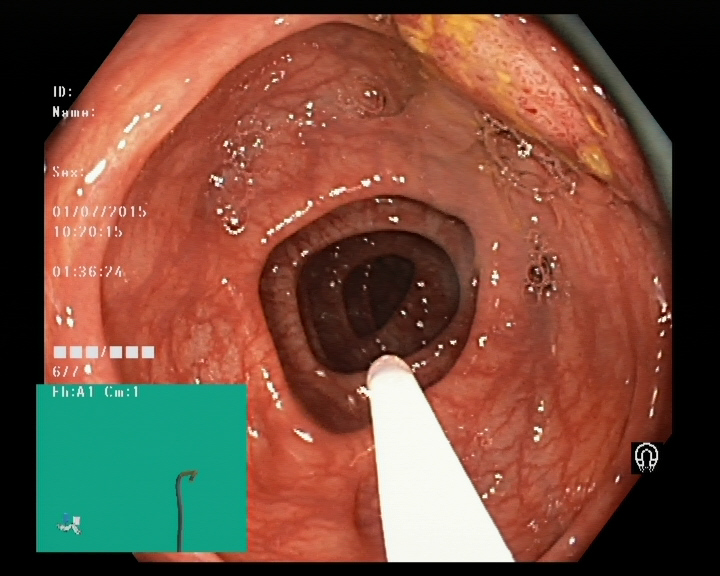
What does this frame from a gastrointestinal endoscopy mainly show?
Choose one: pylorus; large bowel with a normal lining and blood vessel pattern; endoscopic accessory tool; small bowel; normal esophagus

endoscopic accessory tool